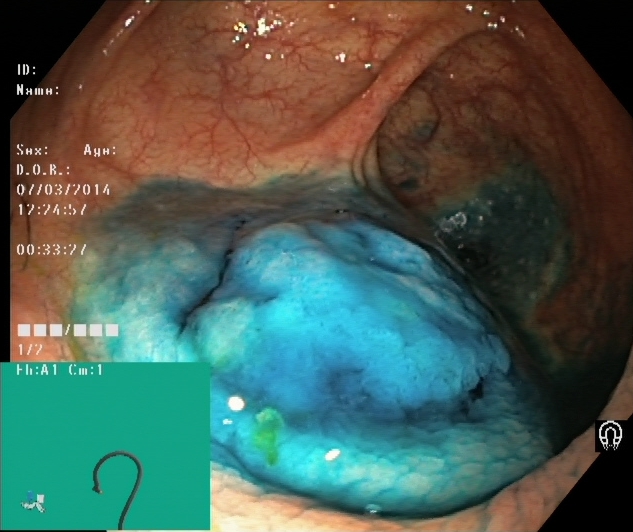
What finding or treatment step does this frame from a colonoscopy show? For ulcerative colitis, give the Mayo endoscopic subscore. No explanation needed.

dyed and lifted polyp (pre-resection)